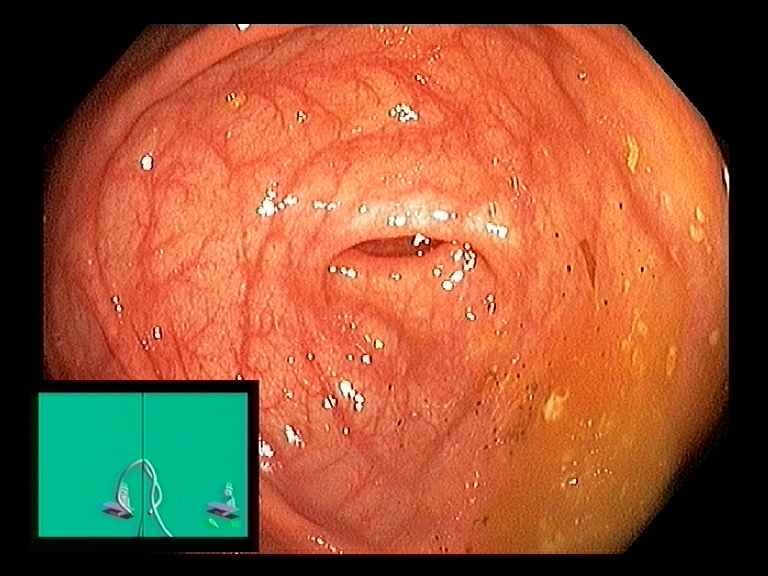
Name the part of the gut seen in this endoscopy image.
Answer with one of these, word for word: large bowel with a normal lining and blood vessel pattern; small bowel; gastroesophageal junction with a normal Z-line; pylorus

large bowel with a normal lining and blood vessel pattern